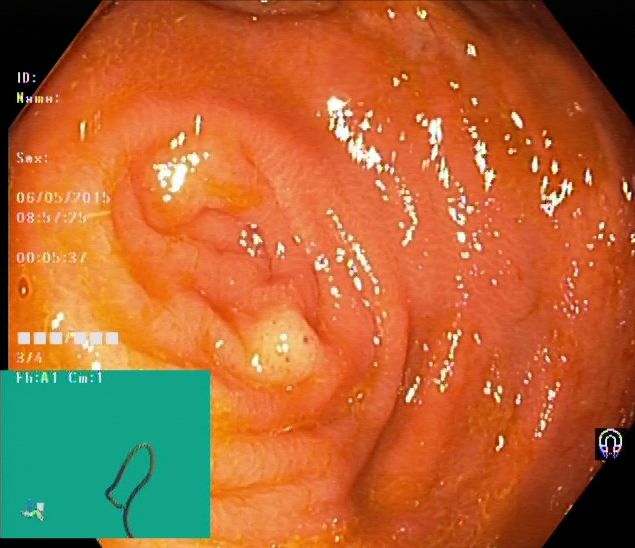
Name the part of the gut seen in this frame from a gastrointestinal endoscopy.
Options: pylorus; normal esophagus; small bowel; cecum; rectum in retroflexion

cecum